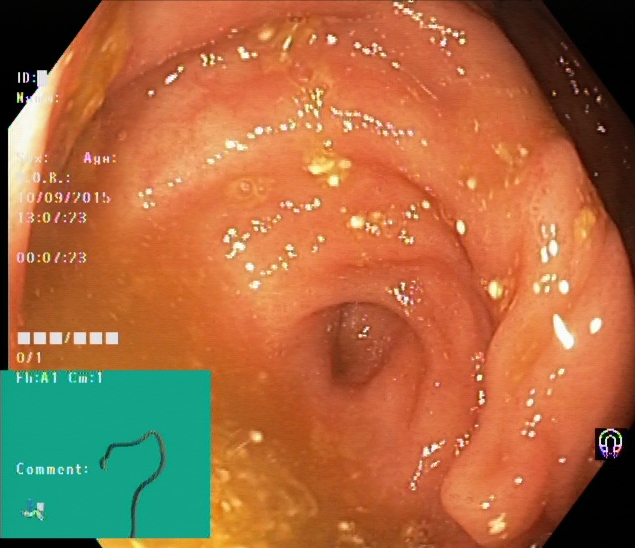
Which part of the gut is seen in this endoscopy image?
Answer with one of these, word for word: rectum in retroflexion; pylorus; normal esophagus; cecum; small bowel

cecum